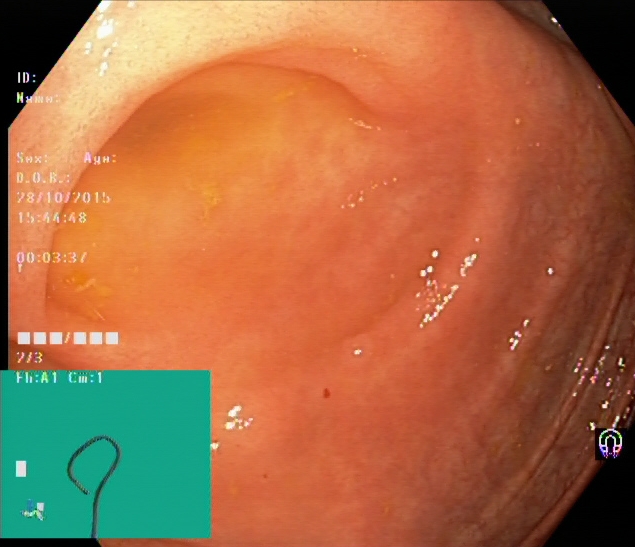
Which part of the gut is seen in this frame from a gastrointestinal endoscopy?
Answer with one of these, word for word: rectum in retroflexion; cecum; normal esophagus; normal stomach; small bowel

cecum